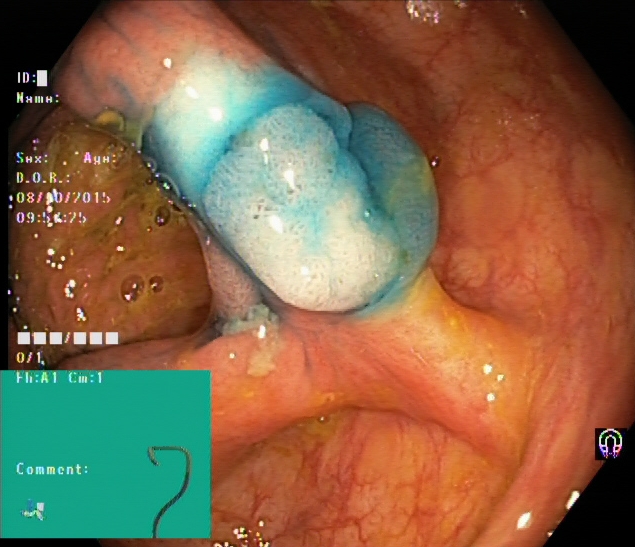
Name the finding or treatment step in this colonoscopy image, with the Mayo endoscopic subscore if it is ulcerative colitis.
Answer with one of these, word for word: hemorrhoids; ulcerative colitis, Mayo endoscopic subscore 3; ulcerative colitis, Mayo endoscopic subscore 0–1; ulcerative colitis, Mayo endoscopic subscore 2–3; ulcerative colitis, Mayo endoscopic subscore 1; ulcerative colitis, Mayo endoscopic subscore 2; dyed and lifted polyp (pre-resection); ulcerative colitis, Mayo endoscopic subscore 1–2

dyed and lifted polyp (pre-resection)